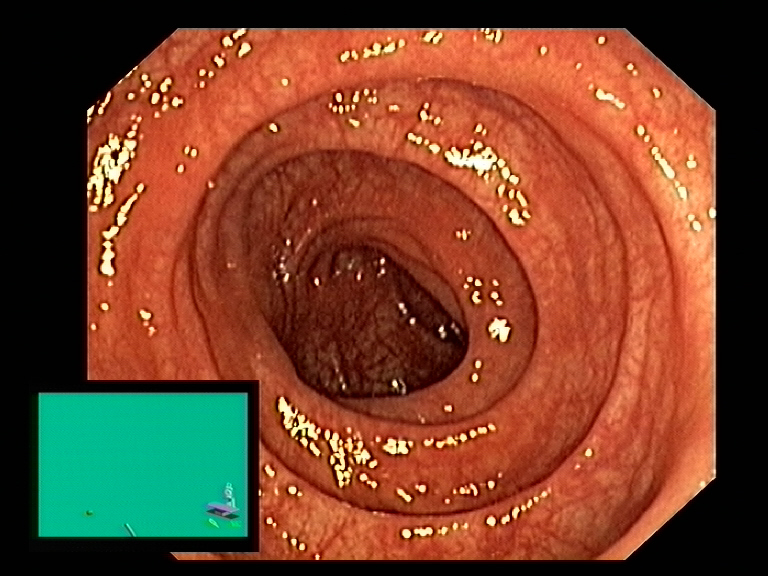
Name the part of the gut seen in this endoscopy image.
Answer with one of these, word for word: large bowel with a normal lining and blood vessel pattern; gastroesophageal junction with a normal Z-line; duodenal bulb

large bowel with a normal lining and blood vessel pattern